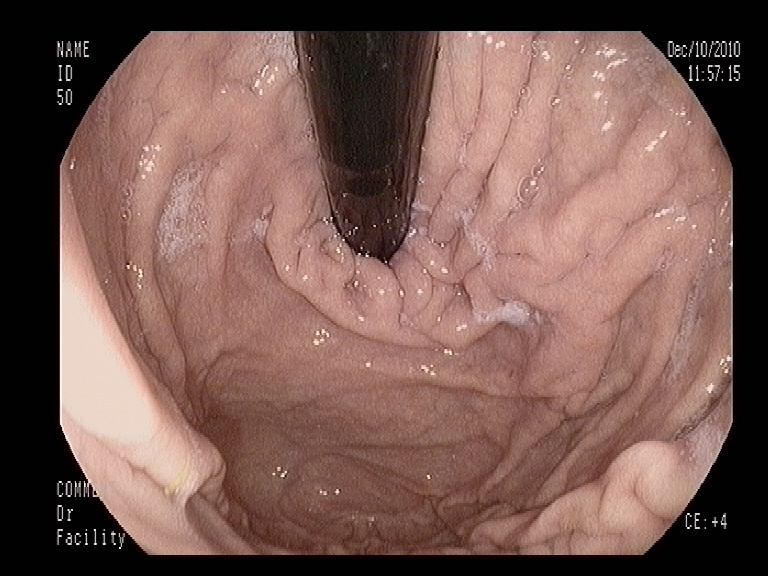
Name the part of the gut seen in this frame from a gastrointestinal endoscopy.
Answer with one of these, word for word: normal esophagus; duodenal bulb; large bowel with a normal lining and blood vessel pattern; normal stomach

normal stomach